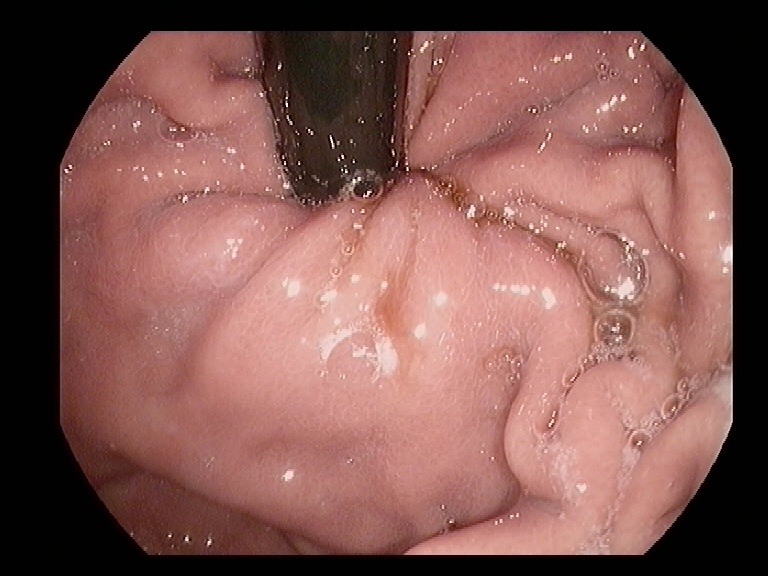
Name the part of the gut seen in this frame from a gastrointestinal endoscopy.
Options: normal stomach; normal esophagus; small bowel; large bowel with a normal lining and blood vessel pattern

normal stomach